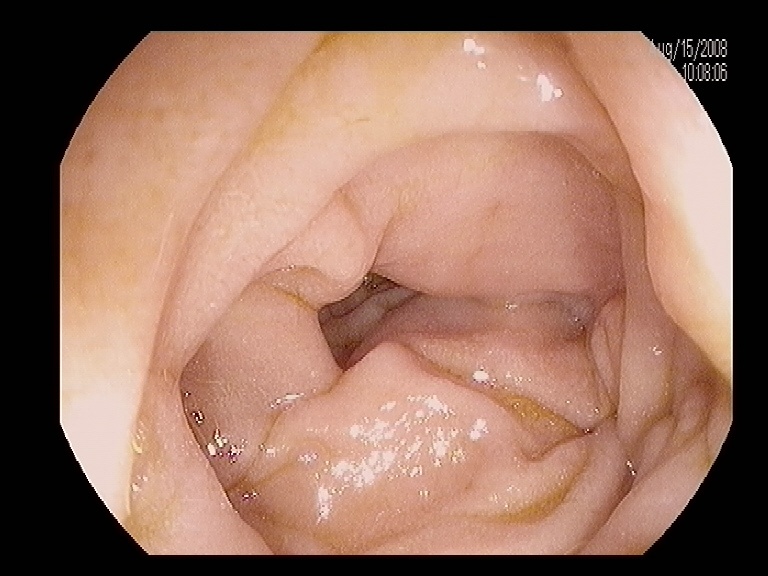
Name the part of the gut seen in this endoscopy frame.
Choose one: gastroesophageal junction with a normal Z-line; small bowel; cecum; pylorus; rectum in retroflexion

small bowel